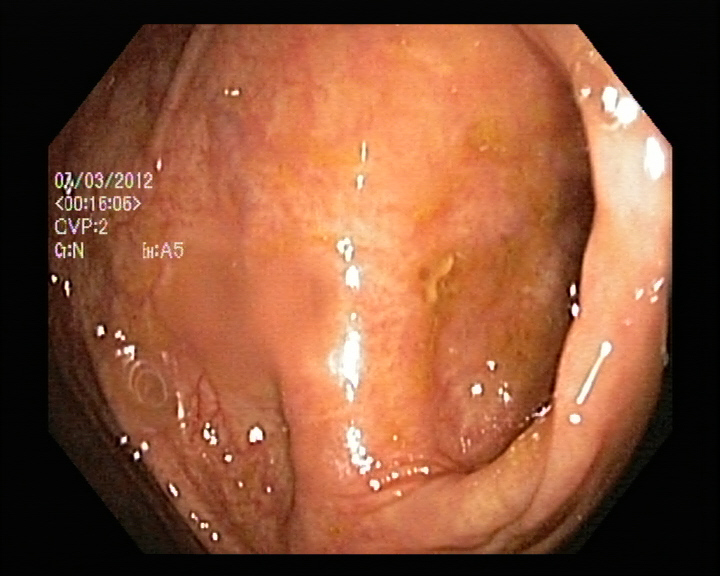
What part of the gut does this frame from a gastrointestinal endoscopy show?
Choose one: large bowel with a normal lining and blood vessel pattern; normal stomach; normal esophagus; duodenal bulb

large bowel with a normal lining and blood vessel pattern